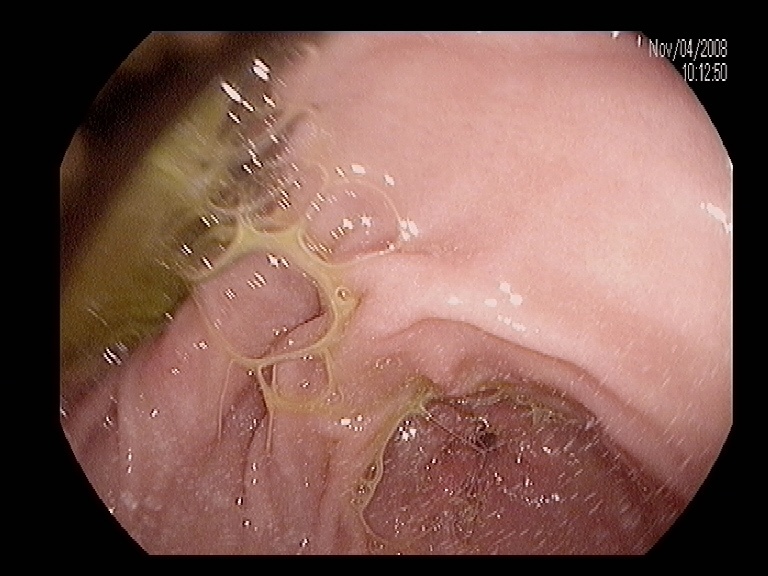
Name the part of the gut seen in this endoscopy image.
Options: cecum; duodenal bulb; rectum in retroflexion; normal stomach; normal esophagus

normal stomach